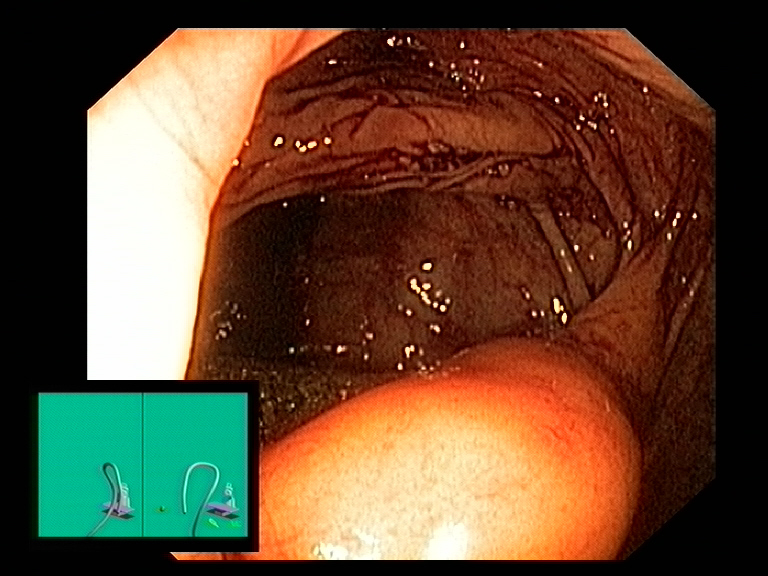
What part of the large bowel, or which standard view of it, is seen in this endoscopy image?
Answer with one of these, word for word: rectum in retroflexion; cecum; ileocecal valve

ileocecal valve